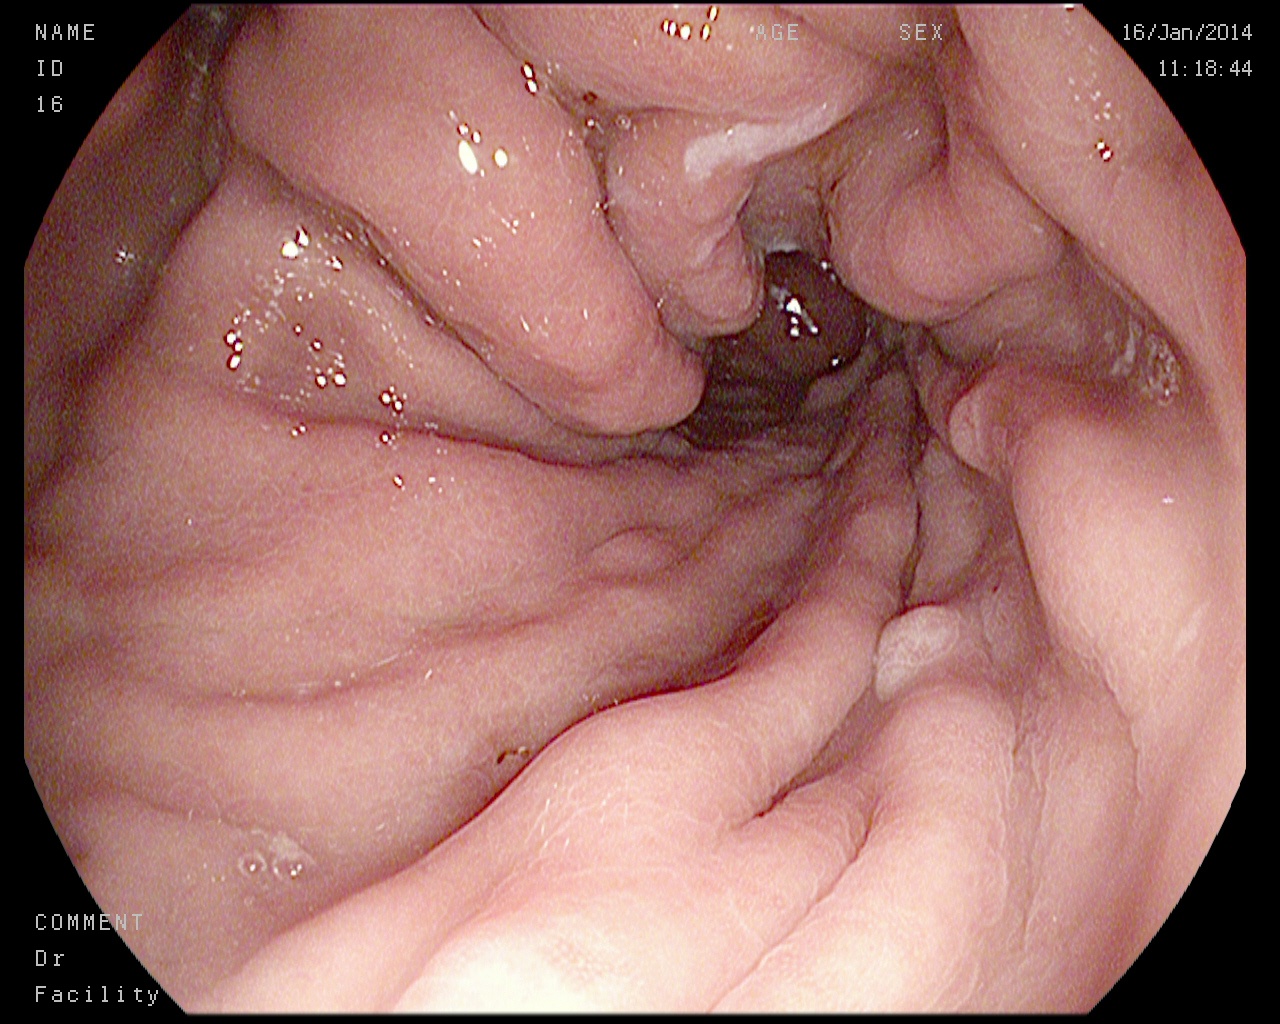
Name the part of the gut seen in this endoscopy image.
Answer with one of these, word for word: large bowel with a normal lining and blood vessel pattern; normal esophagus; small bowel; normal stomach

normal stomach